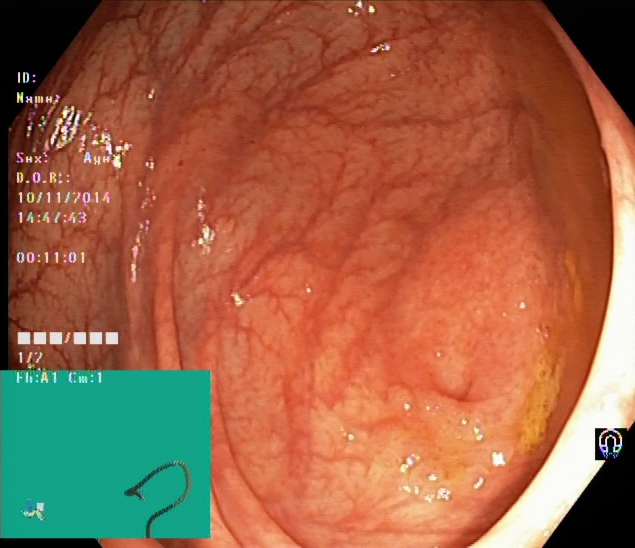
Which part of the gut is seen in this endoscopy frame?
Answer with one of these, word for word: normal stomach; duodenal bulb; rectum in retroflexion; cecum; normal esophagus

cecum